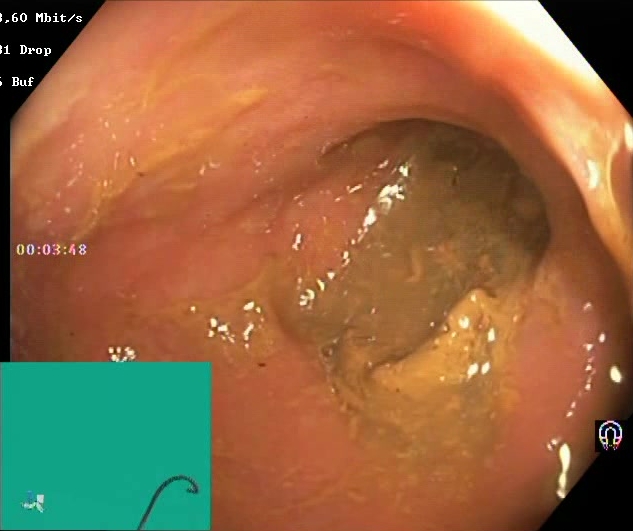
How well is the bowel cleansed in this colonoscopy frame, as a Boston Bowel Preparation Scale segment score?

Boston Bowel Preparation Scale score 0–1 (inadequate preparation)